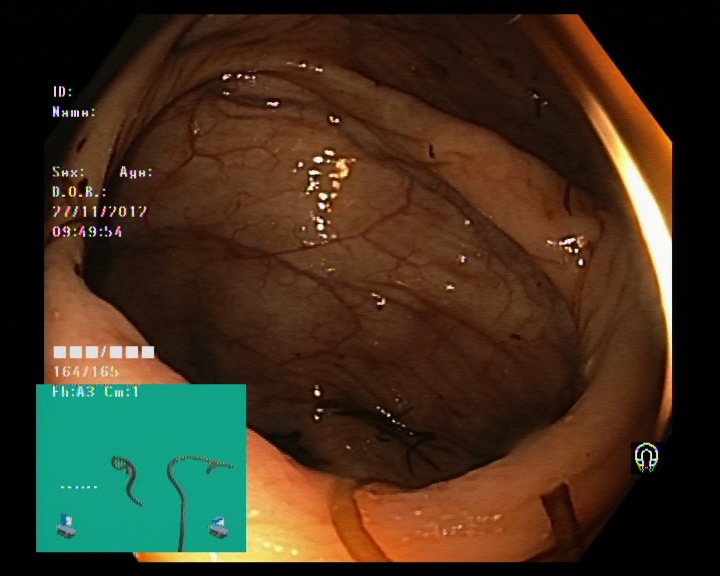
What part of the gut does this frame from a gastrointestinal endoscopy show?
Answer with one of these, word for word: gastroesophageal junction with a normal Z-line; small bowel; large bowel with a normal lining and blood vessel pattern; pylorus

large bowel with a normal lining and blood vessel pattern